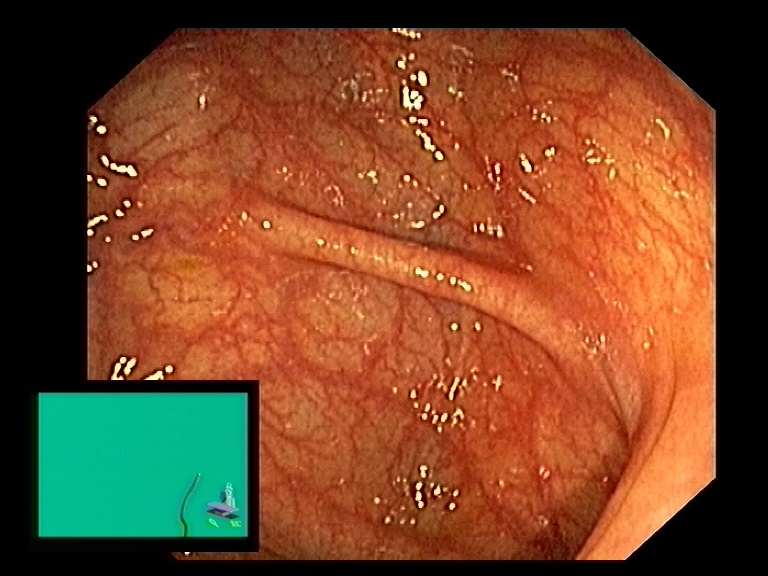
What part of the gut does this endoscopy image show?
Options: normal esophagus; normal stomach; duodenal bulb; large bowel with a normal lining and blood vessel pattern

large bowel with a normal lining and blood vessel pattern